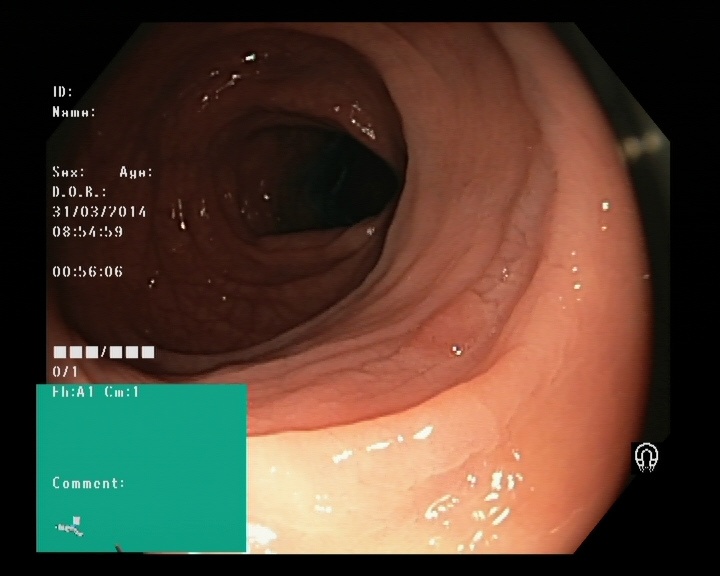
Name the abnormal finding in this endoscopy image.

colon polyp